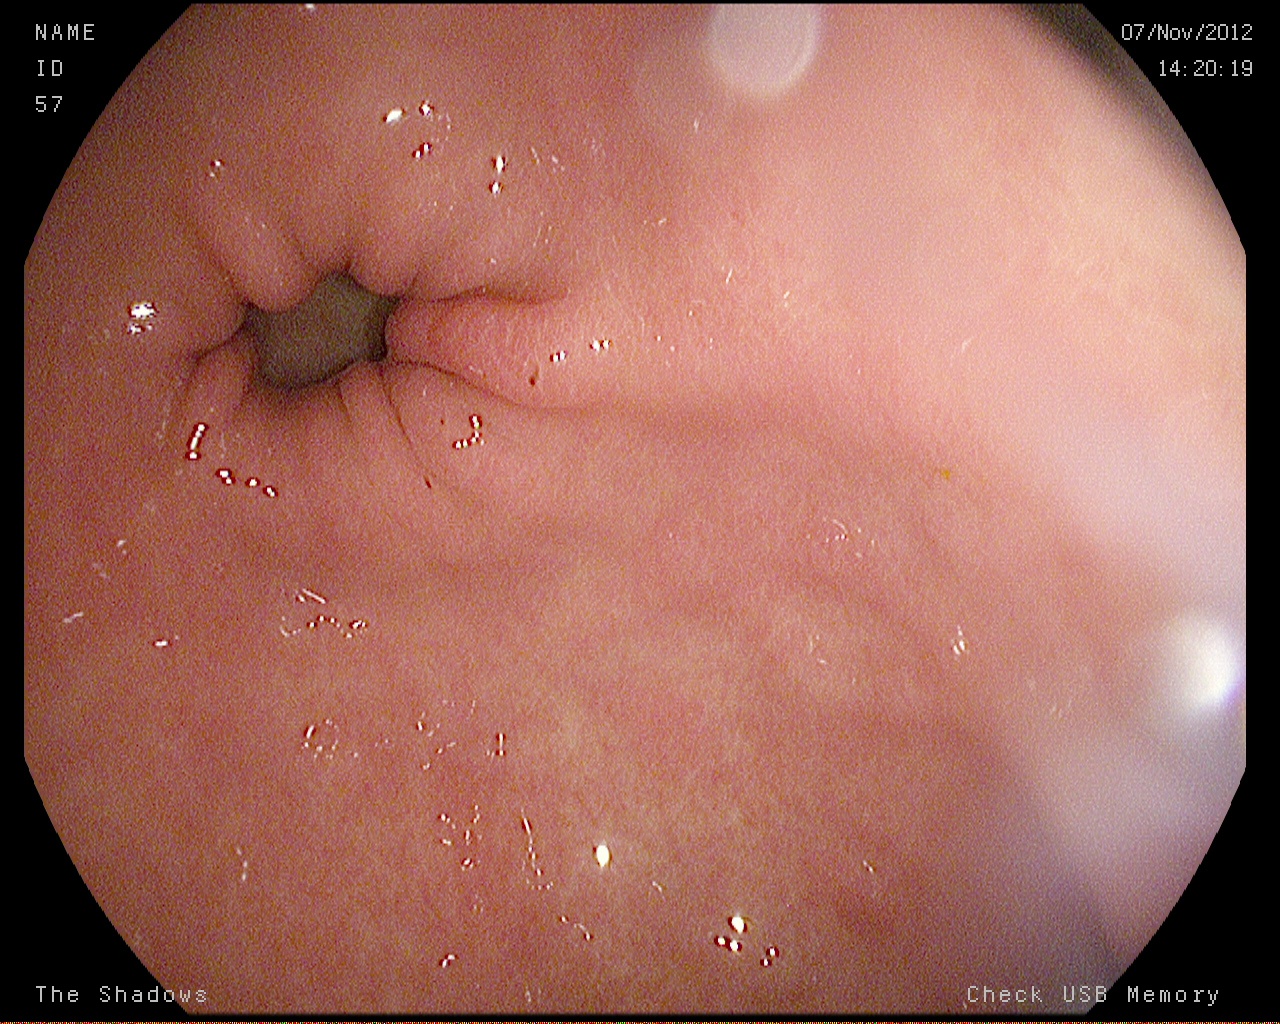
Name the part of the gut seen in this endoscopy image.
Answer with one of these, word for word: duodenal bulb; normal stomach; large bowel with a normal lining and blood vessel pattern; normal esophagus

normal stomach